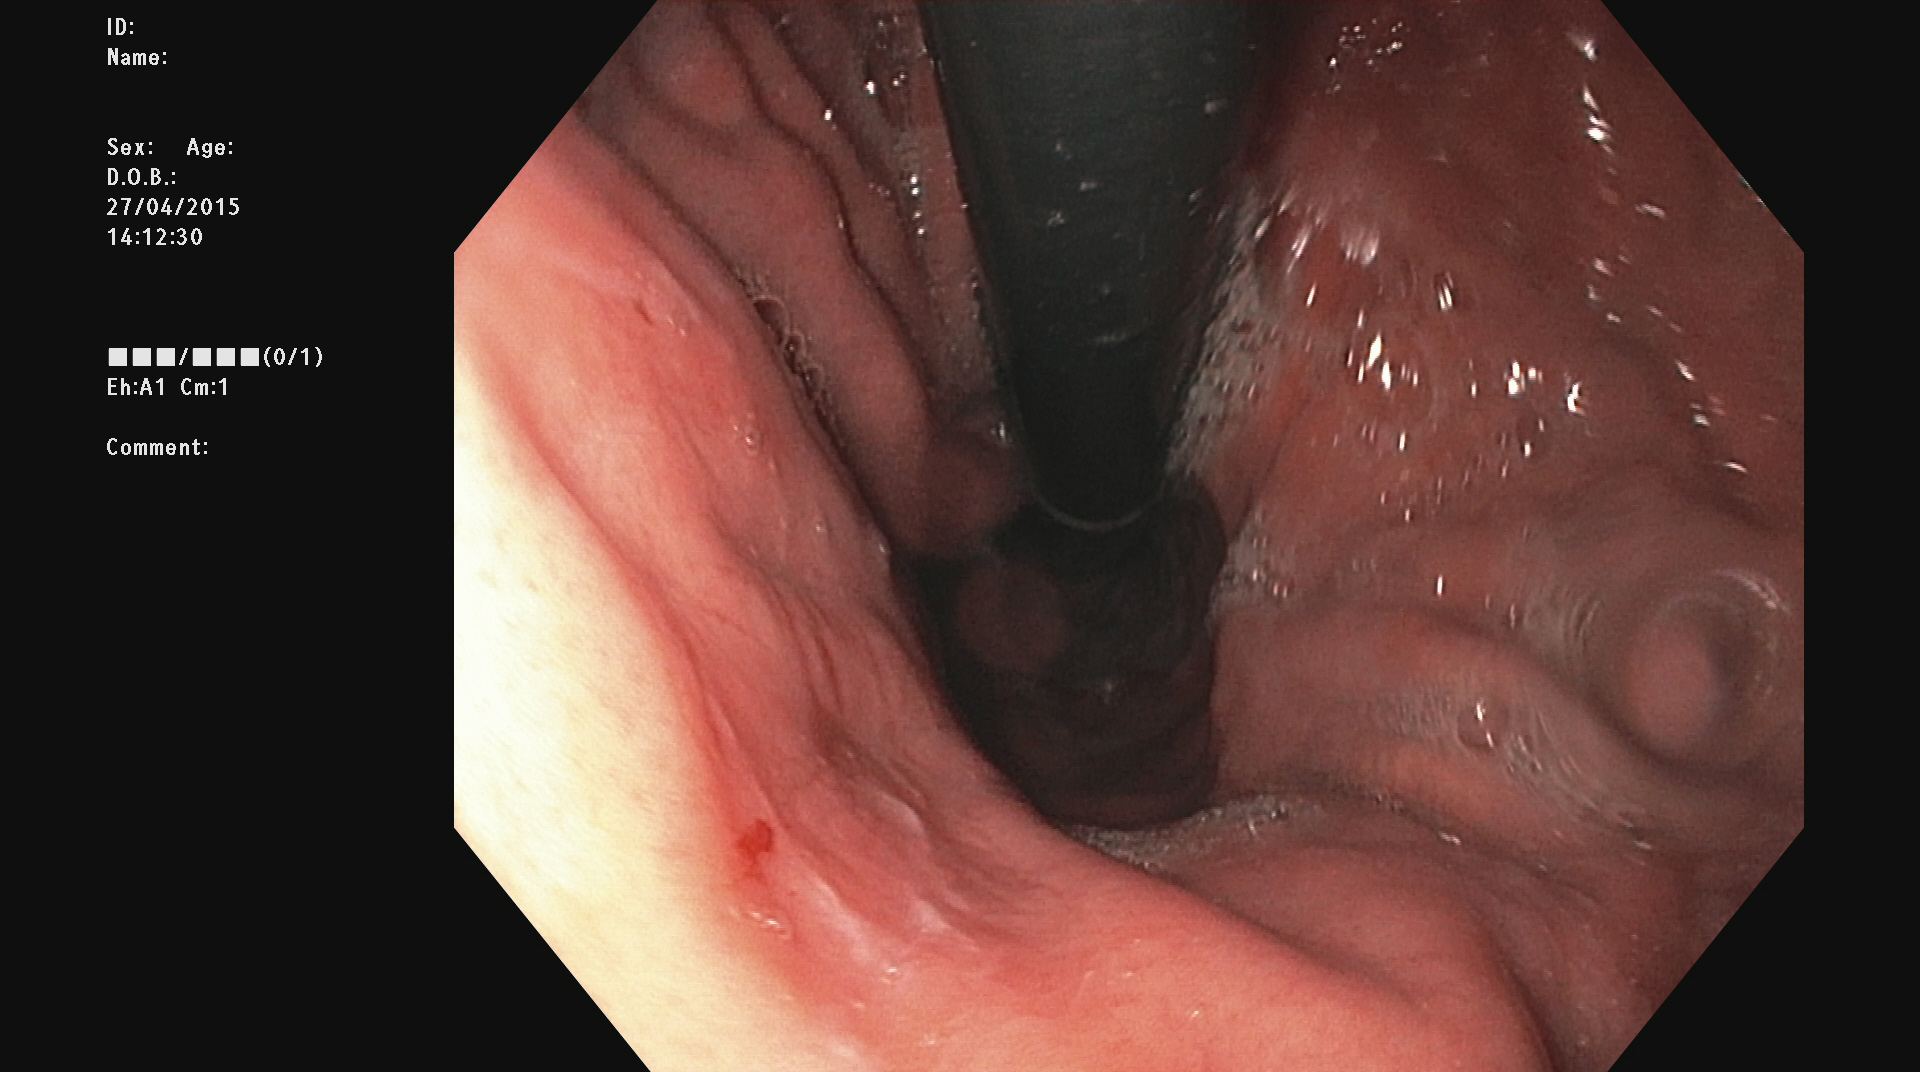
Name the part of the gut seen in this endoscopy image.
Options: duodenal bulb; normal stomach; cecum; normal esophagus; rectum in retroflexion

normal stomach